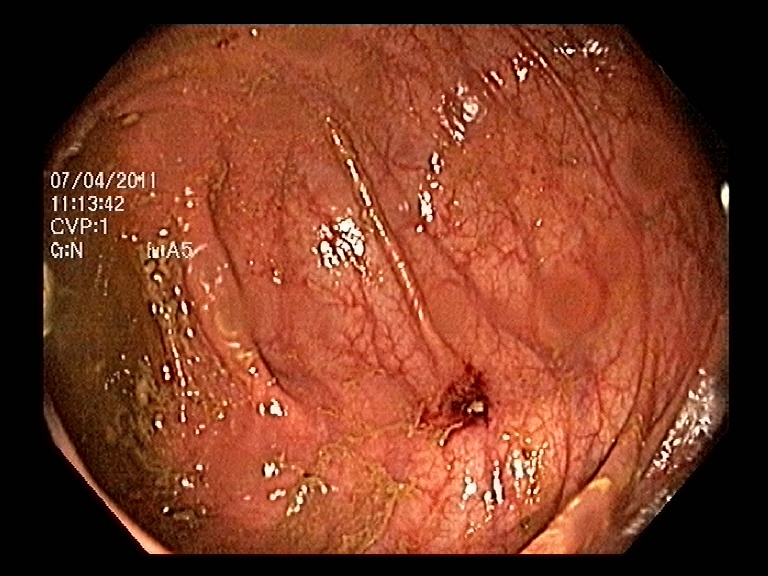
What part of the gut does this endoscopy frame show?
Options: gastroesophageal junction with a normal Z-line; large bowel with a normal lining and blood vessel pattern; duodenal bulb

large bowel with a normal lining and blood vessel pattern